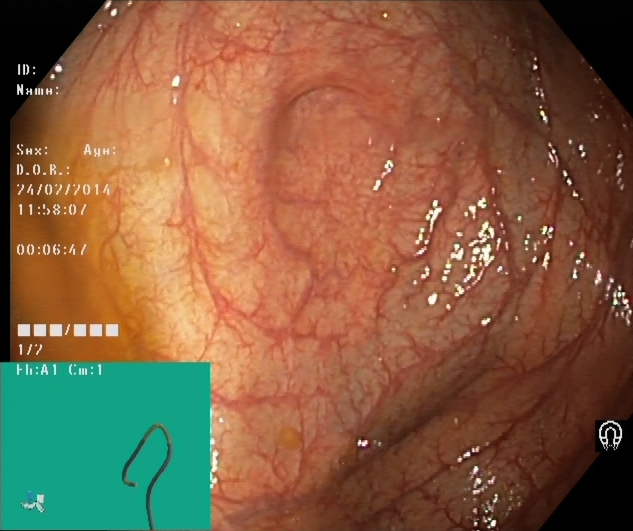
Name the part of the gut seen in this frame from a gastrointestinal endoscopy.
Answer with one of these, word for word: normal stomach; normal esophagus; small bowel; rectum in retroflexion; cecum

cecum